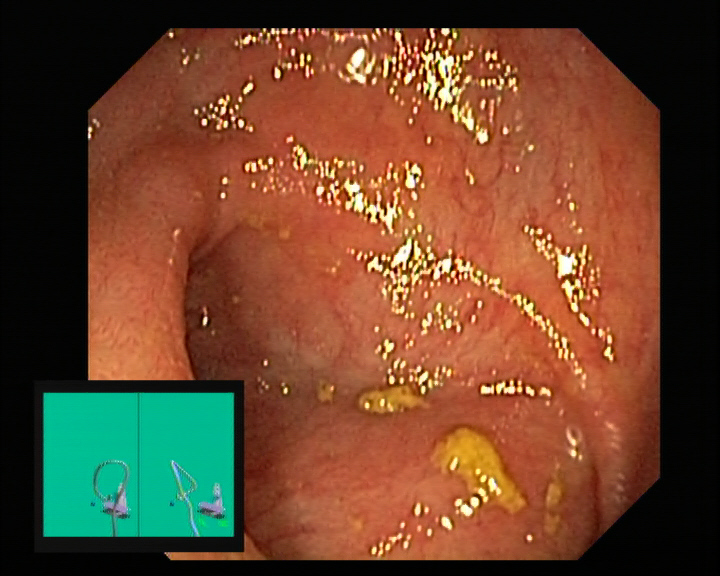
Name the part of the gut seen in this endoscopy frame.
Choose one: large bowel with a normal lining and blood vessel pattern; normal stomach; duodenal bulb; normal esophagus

large bowel with a normal lining and blood vessel pattern